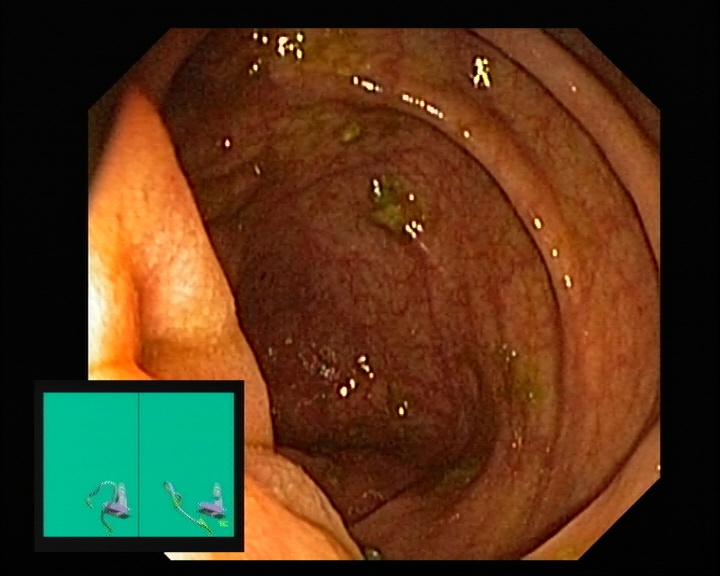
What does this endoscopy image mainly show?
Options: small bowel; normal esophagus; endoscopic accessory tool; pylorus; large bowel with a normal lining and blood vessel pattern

large bowel with a normal lining and blood vessel pattern